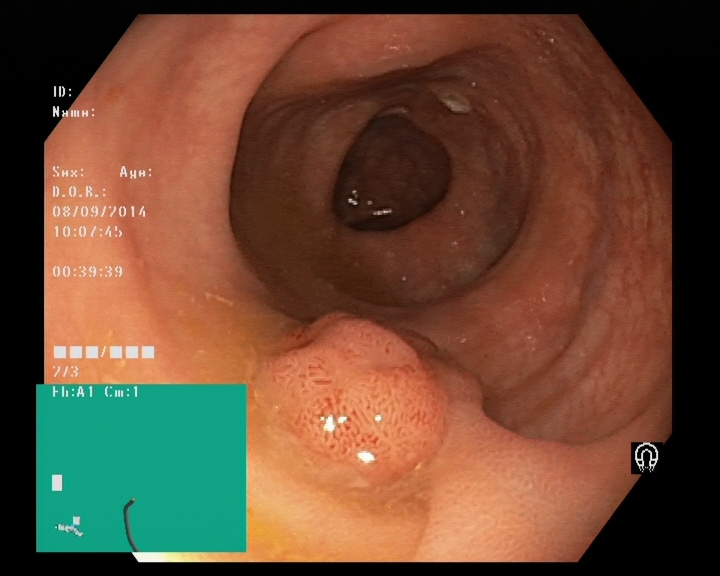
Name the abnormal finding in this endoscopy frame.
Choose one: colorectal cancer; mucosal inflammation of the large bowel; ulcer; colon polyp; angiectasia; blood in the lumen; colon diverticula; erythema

colon polyp